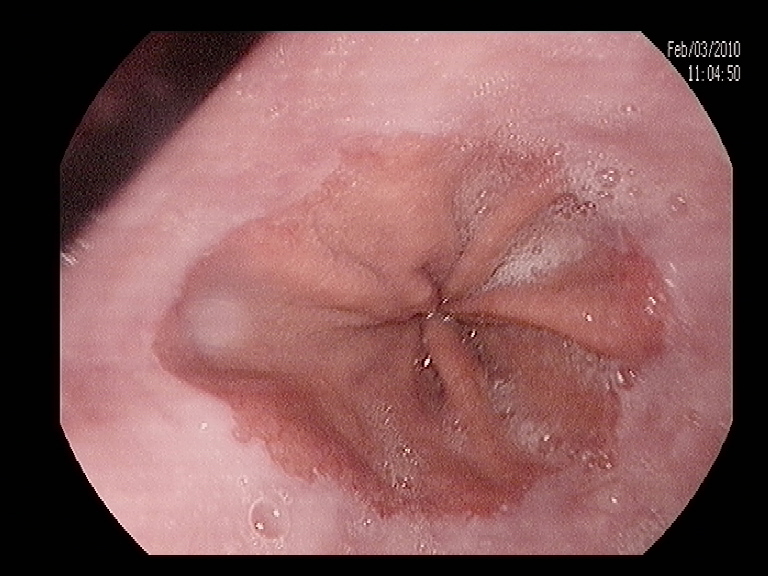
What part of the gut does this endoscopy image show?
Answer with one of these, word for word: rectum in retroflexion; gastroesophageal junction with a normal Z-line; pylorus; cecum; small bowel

gastroesophageal junction with a normal Z-line